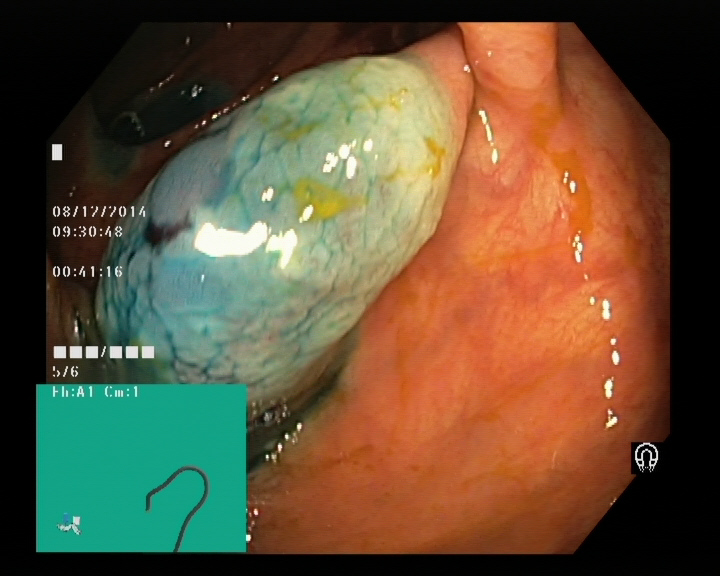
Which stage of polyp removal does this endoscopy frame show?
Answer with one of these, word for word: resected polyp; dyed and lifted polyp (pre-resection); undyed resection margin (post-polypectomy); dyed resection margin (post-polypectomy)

dyed and lifted polyp (pre-resection)